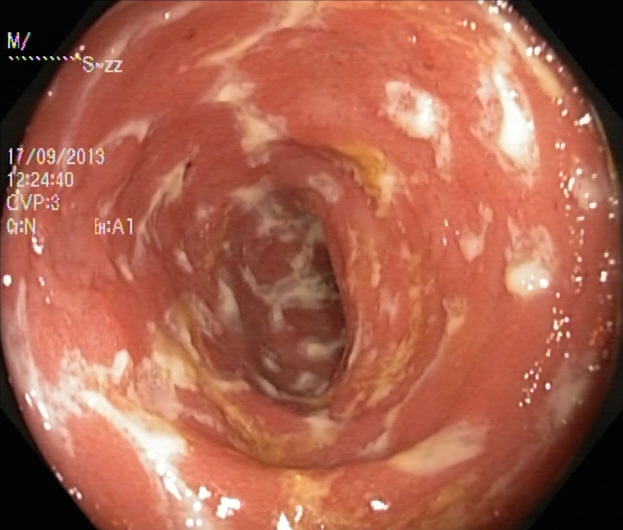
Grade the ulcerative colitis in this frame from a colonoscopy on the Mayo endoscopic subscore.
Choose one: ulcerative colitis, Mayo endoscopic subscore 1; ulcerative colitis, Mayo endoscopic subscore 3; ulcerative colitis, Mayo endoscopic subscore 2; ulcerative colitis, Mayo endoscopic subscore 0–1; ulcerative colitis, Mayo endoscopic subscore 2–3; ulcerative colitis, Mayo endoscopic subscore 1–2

ulcerative colitis, Mayo endoscopic subscore 2